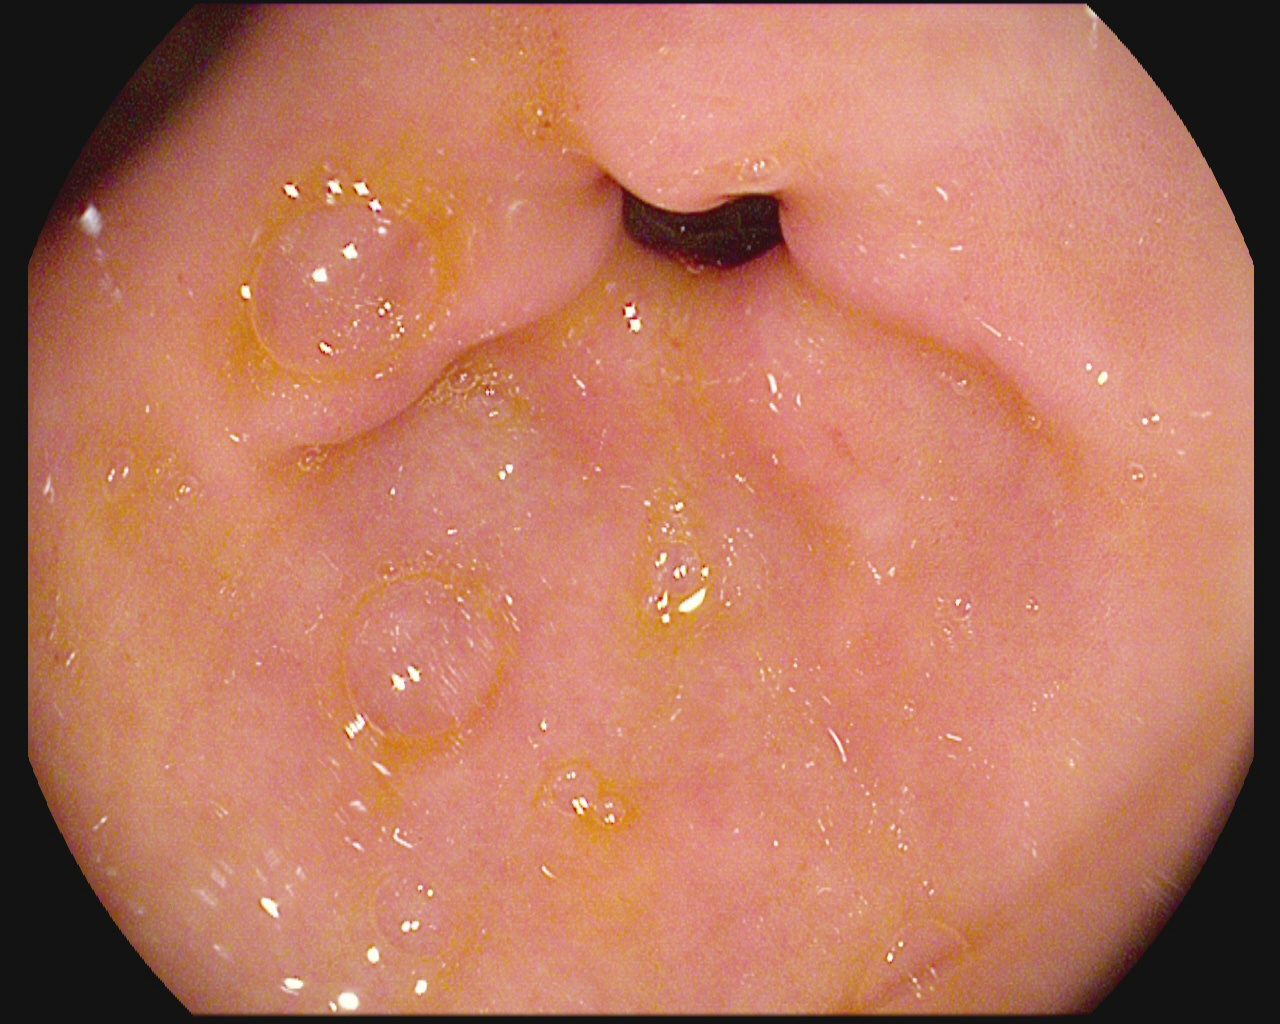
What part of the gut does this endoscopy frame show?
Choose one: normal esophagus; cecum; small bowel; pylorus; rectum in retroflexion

pylorus